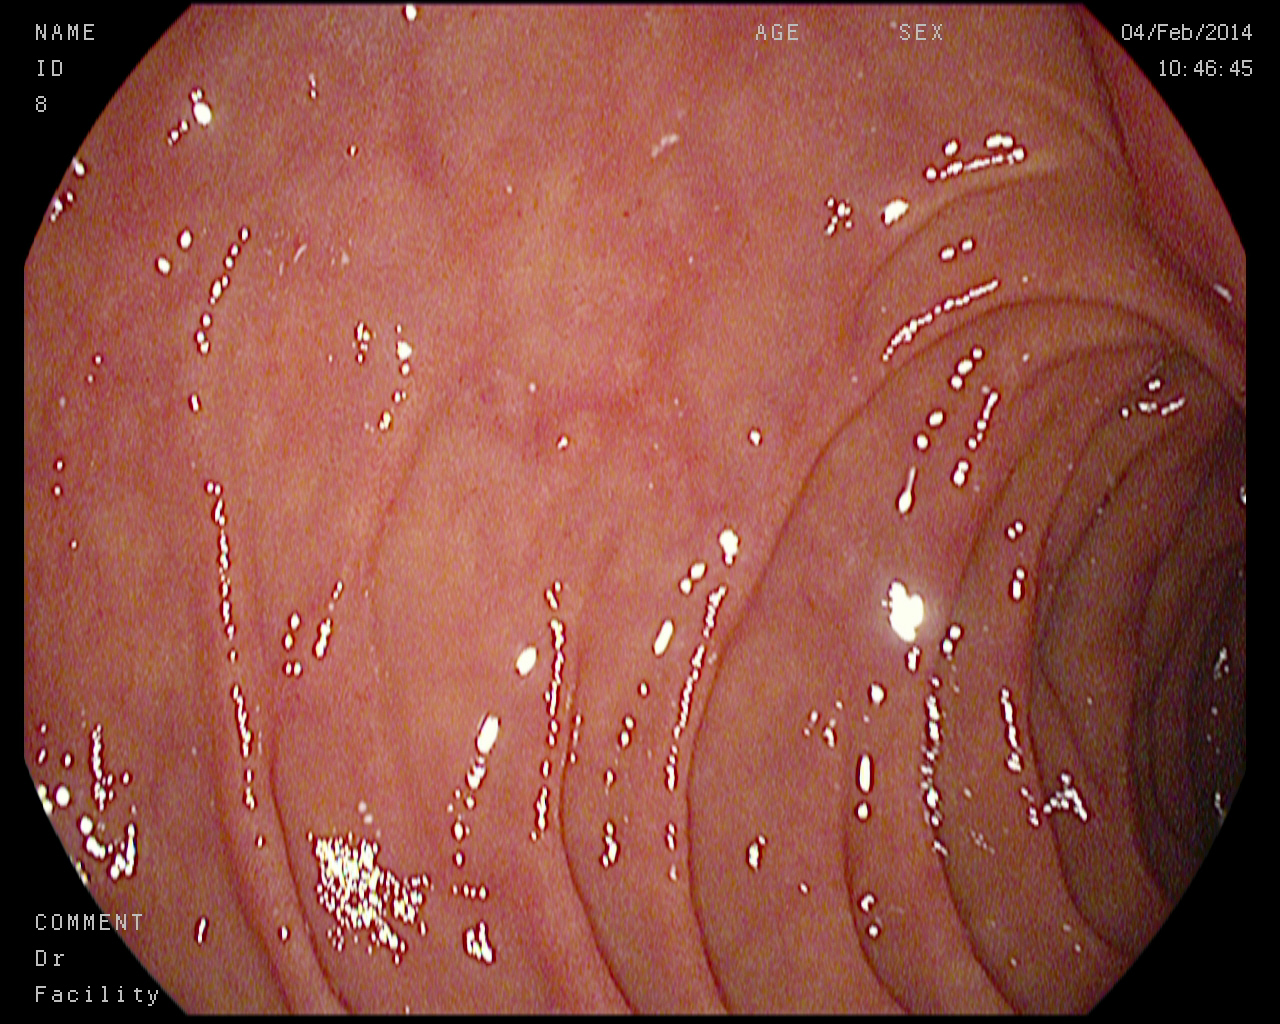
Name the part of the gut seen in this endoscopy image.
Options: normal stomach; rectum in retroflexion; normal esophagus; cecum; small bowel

small bowel